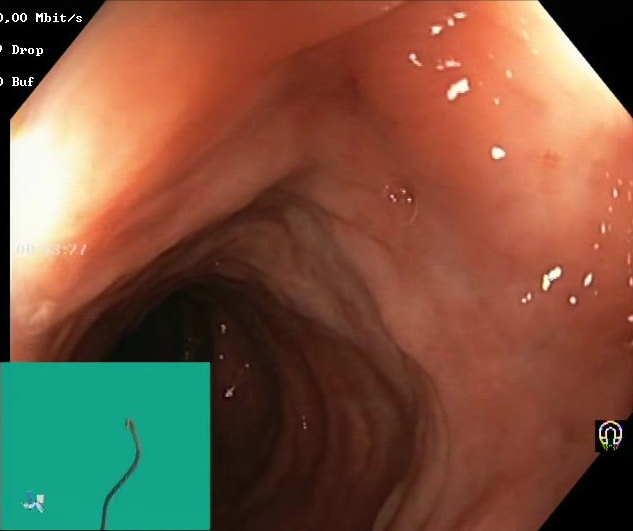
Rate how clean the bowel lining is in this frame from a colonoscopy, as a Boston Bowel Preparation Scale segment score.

Boston Bowel Preparation Scale score 2–3 (adequate preparation)